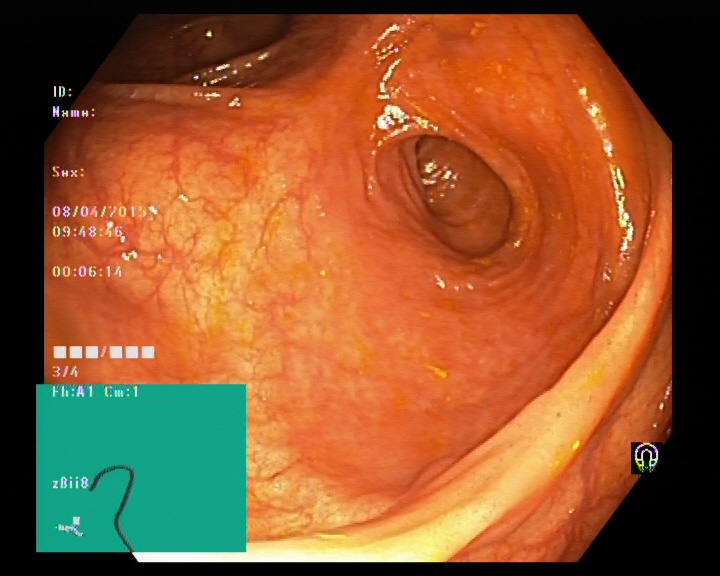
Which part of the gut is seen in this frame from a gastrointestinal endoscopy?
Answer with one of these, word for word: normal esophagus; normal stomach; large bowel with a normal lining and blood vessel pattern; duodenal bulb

large bowel with a normal lining and blood vessel pattern